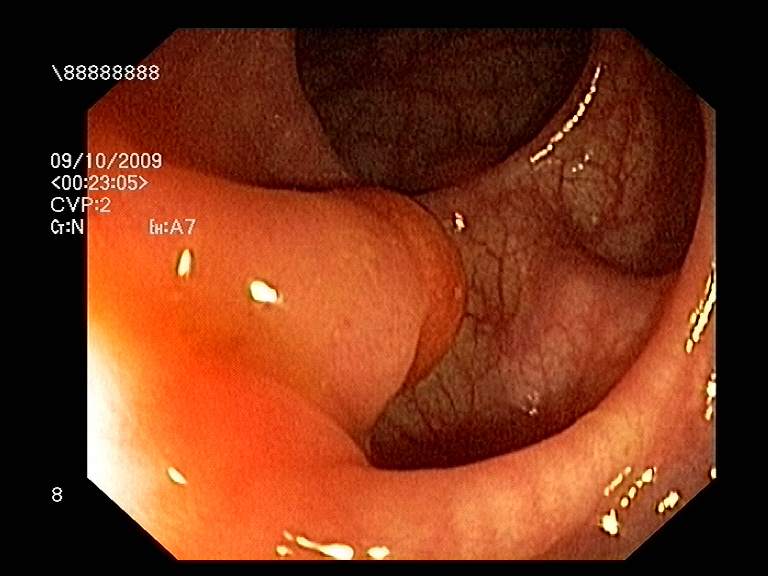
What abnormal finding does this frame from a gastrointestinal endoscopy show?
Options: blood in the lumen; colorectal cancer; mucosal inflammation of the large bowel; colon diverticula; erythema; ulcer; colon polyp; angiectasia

colon polyp